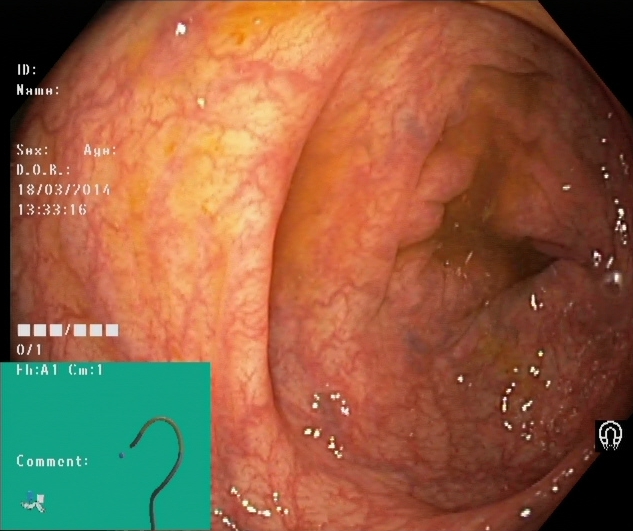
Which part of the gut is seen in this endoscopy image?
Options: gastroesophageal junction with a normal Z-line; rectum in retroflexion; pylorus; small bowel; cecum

cecum